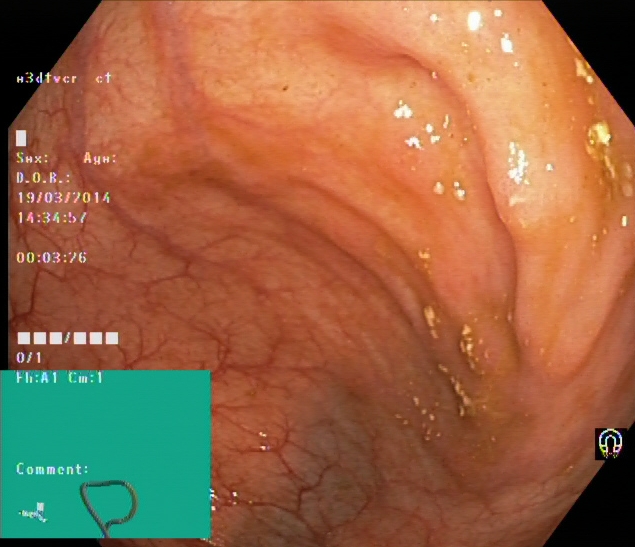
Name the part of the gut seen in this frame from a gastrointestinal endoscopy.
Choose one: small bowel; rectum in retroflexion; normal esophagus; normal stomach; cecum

cecum